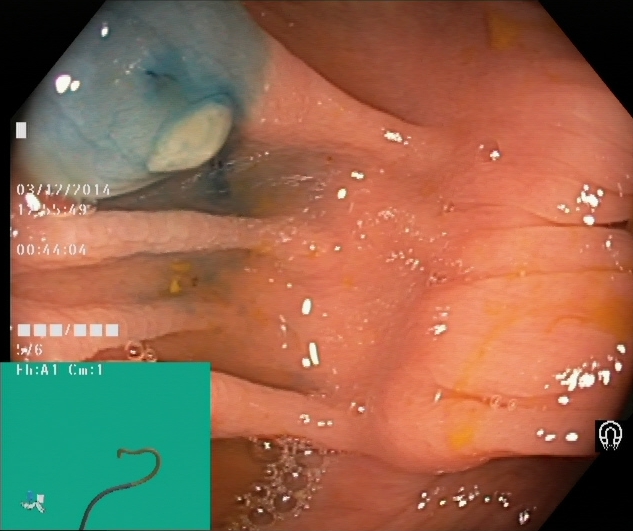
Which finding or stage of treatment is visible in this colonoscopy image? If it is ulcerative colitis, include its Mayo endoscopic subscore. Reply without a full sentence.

dyed and lifted polyp (pre-resection)